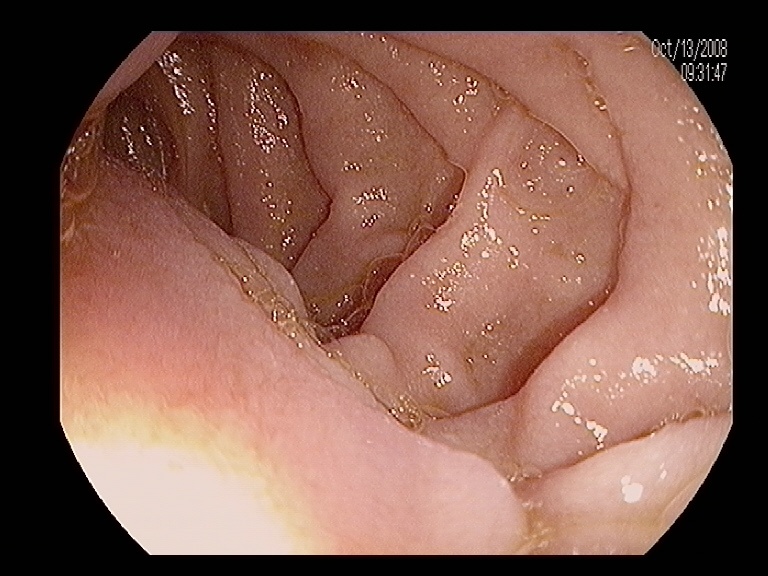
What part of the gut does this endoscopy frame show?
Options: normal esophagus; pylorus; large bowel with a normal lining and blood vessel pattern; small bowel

small bowel